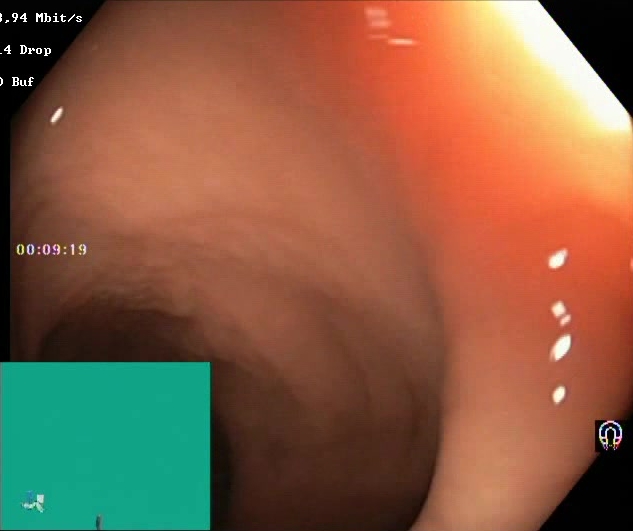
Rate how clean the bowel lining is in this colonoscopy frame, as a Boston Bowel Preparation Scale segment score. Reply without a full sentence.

Boston Bowel Preparation Scale score 2–3 (adequate preparation)